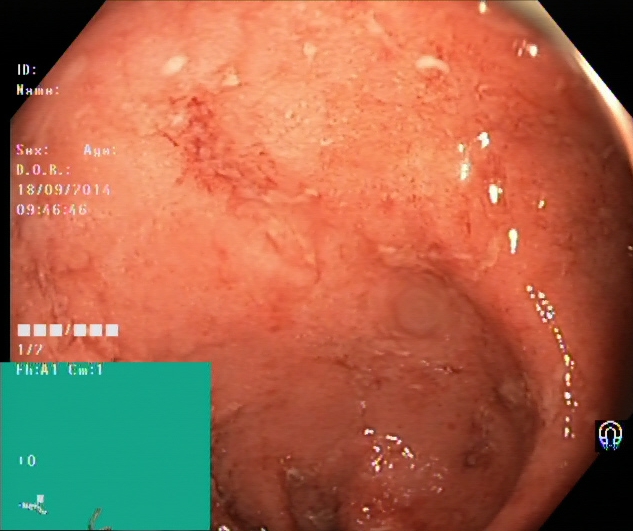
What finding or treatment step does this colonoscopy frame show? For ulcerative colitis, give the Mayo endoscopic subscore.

ulcerative colitis, Mayo endoscopic subscore 2